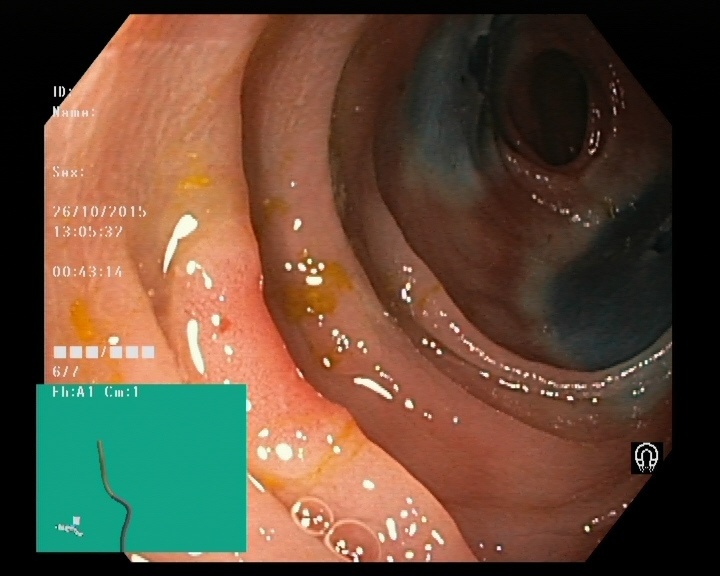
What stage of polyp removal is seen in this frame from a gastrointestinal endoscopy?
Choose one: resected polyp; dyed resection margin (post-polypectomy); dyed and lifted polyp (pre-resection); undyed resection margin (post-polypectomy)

dyed resection margin (post-polypectomy)